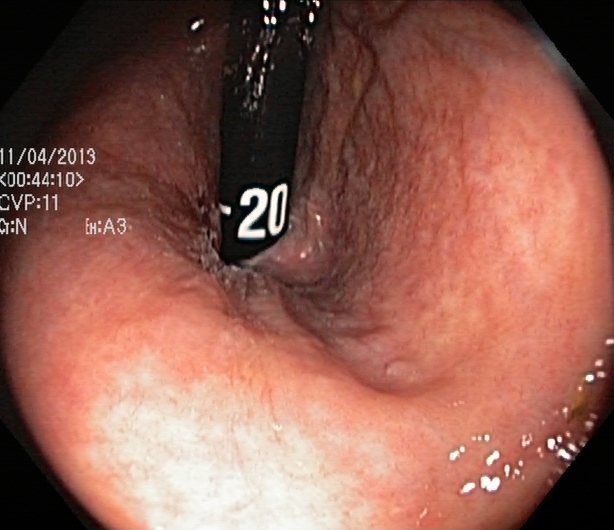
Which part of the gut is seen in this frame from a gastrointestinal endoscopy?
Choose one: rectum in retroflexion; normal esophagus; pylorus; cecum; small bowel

rectum in retroflexion